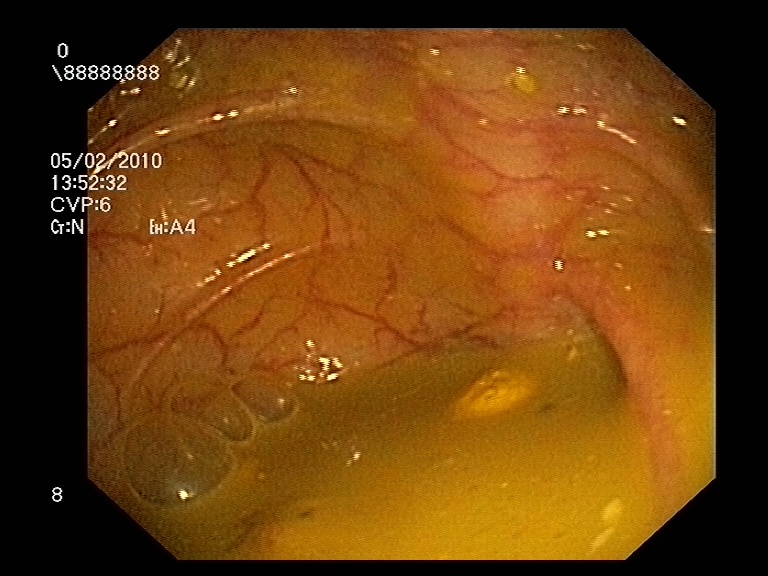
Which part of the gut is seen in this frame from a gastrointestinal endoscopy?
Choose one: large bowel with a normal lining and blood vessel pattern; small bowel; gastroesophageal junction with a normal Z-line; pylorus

large bowel with a normal lining and blood vessel pattern